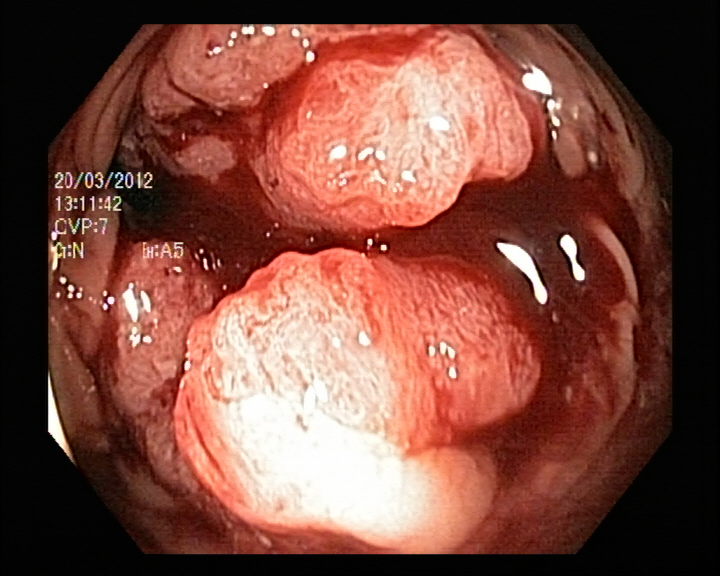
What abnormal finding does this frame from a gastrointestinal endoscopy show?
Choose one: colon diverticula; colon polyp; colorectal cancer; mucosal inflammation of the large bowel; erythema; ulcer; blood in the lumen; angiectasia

colorectal cancer